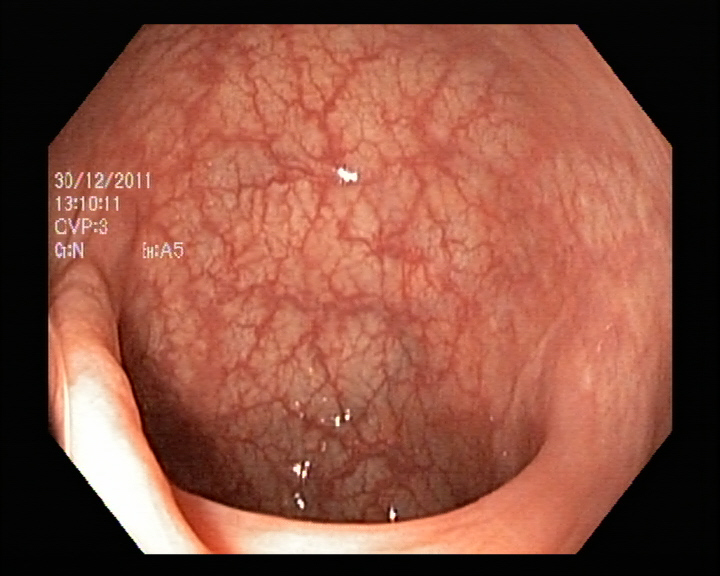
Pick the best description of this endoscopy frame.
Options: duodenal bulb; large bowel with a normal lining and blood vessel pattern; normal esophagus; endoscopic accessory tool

large bowel with a normal lining and blood vessel pattern